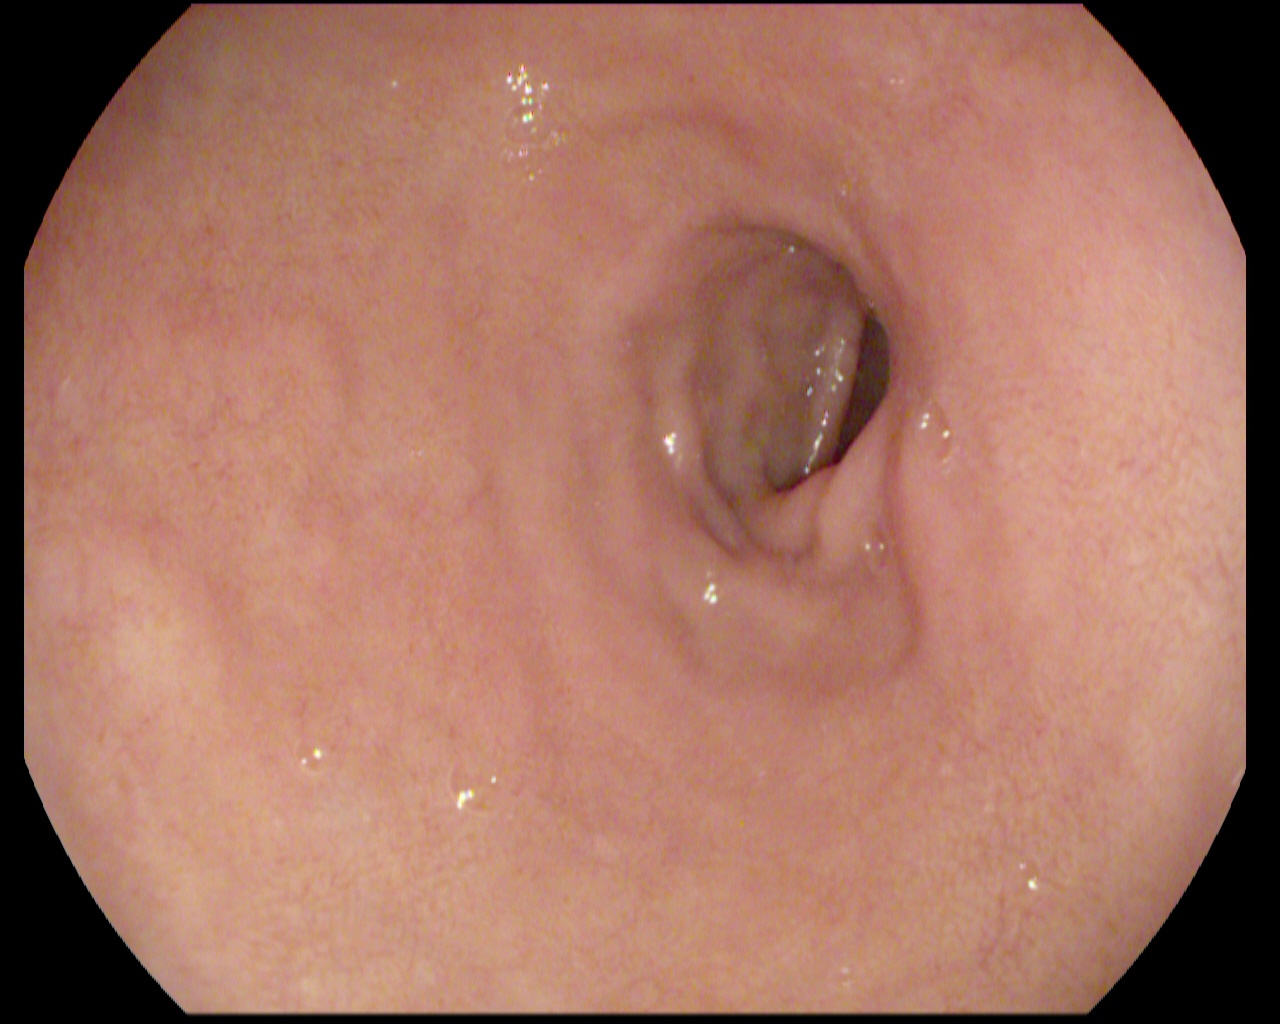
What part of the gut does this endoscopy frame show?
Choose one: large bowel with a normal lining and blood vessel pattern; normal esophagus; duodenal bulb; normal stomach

duodenal bulb